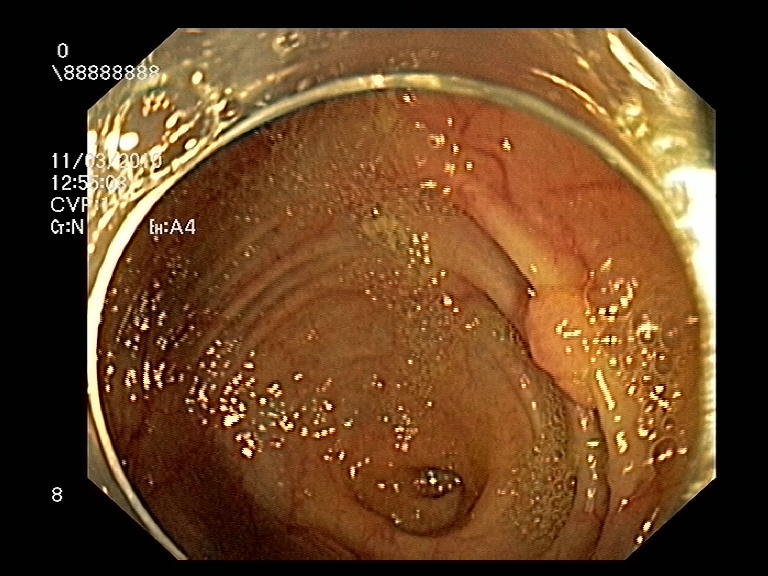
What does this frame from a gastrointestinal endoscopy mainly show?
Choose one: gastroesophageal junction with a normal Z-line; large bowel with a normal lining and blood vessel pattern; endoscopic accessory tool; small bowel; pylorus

endoscopic accessory tool